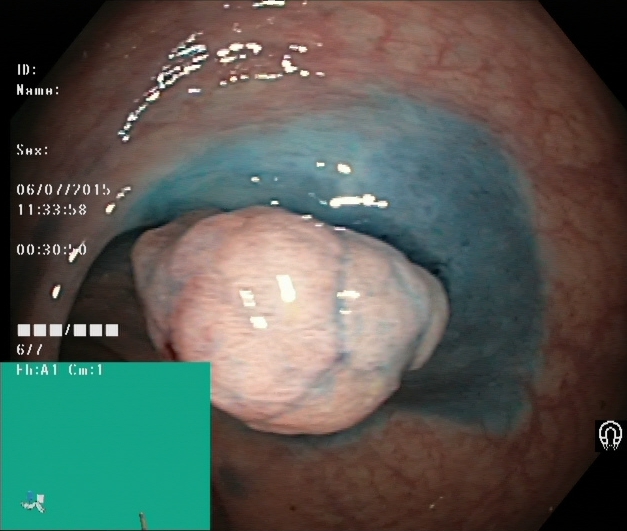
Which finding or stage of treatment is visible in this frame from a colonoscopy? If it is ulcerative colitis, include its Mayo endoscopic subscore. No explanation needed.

dyed and lifted polyp (pre-resection)